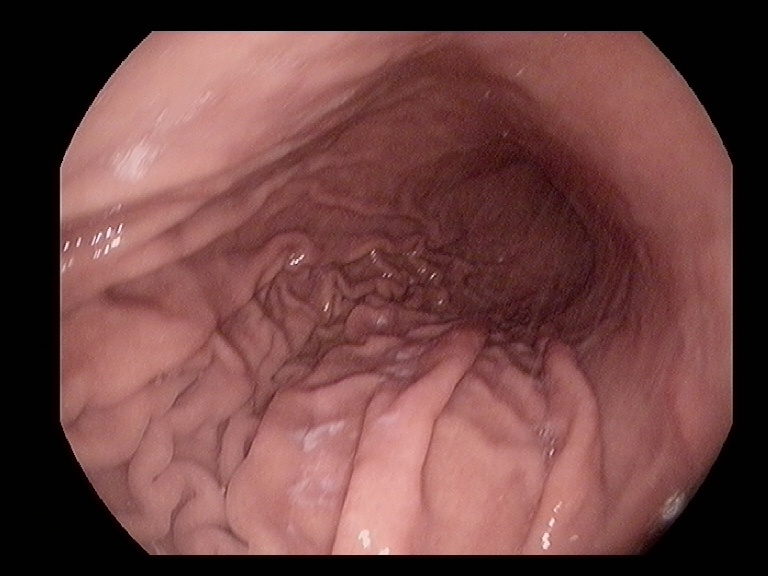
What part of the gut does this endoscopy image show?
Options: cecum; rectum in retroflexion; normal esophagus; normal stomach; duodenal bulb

normal stomach